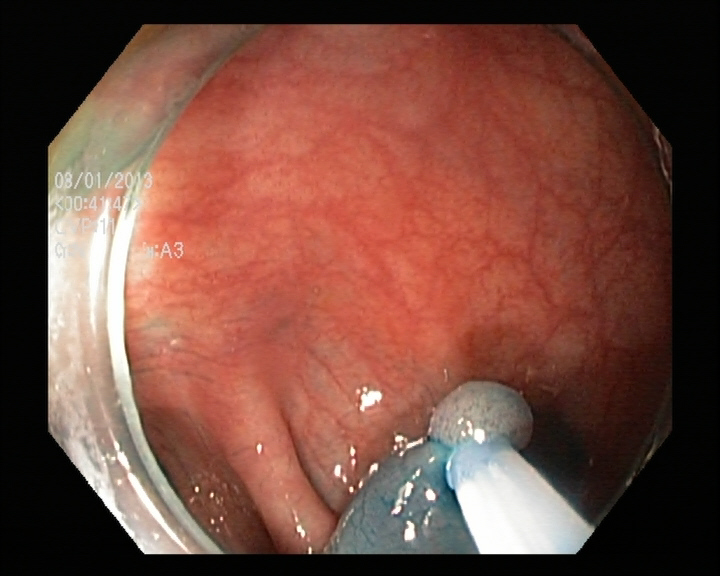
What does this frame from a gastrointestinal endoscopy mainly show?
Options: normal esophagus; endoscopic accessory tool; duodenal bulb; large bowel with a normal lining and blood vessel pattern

endoscopic accessory tool